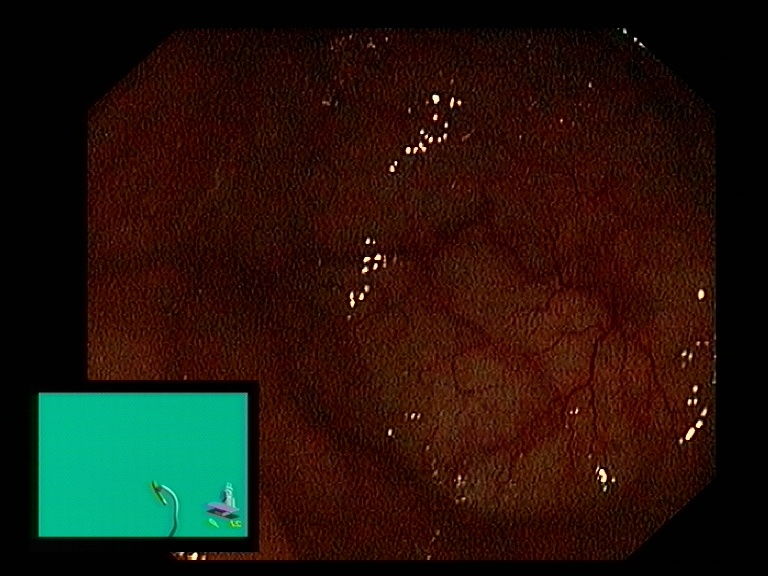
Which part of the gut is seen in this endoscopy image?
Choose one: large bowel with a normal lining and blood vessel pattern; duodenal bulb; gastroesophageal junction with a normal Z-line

large bowel with a normal lining and blood vessel pattern